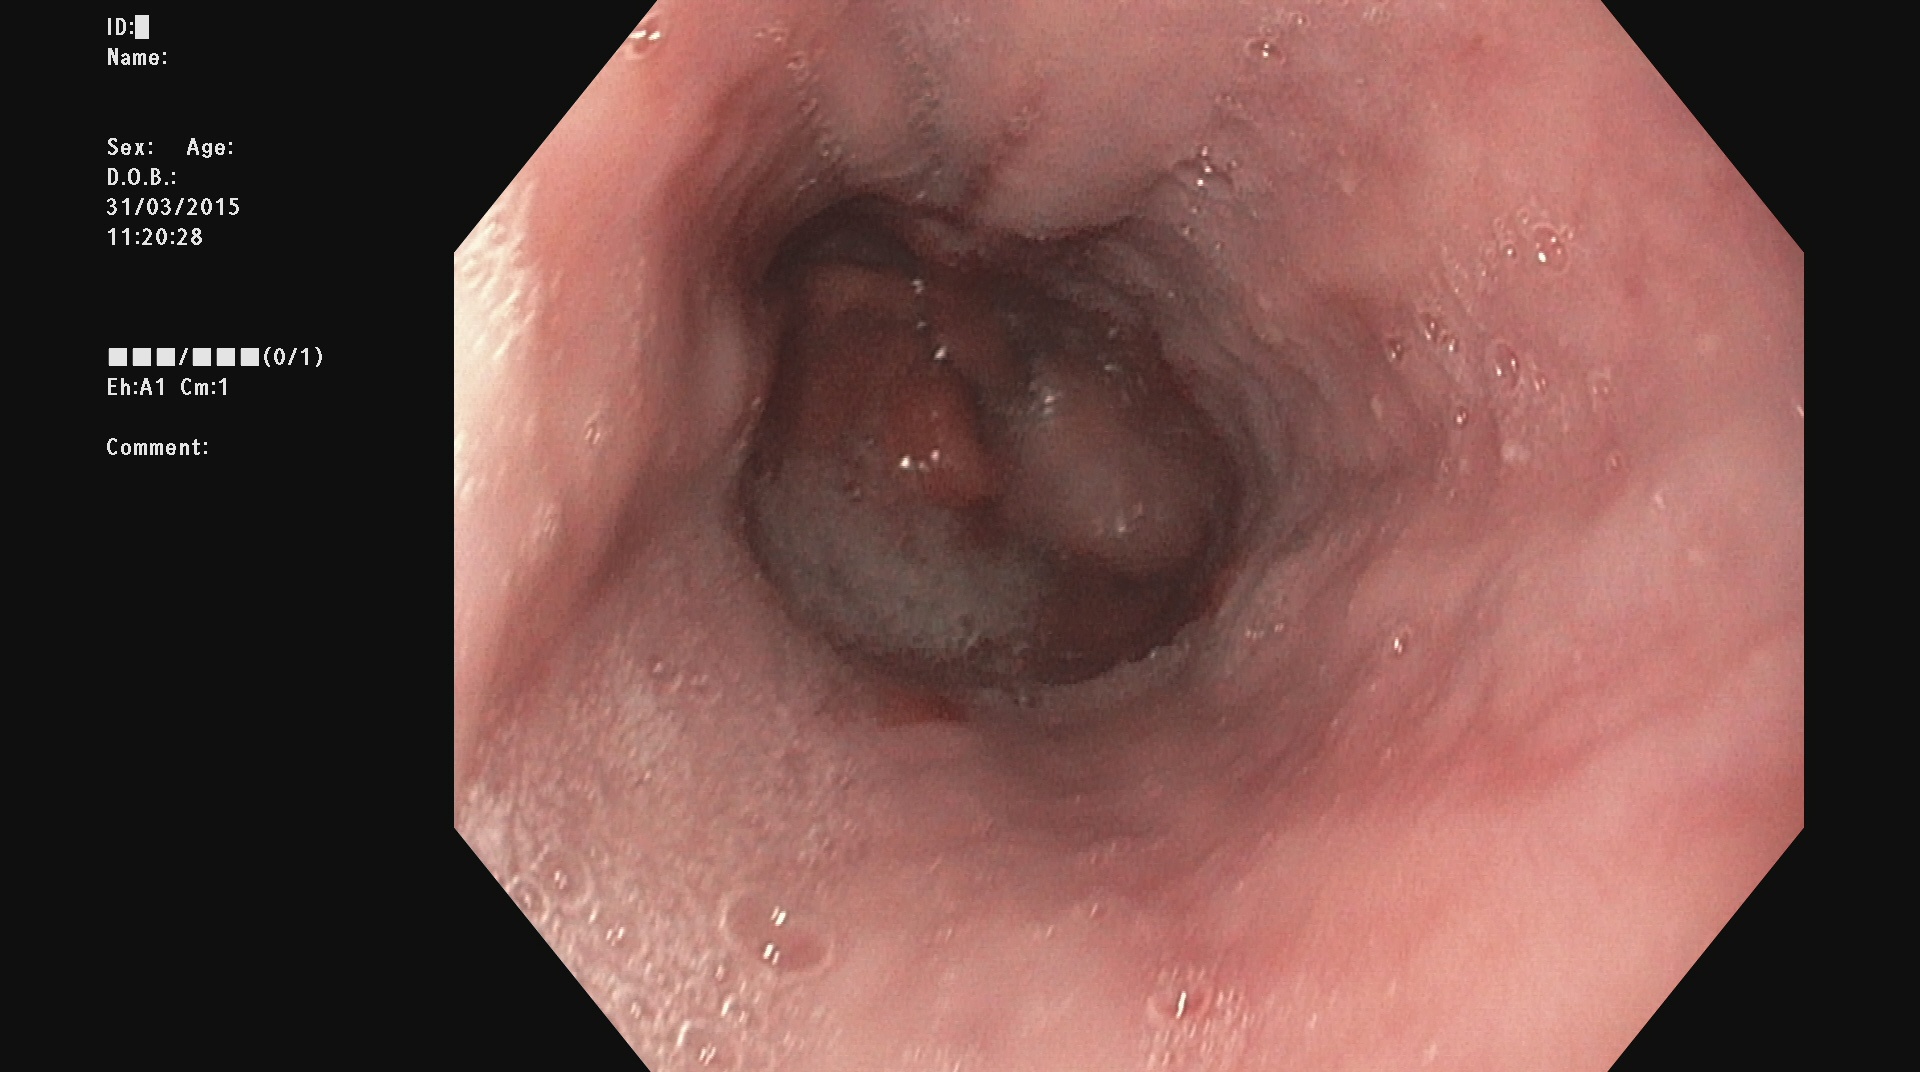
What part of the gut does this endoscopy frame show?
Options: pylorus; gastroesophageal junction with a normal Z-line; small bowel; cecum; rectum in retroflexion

gastroesophageal junction with a normal Z-line